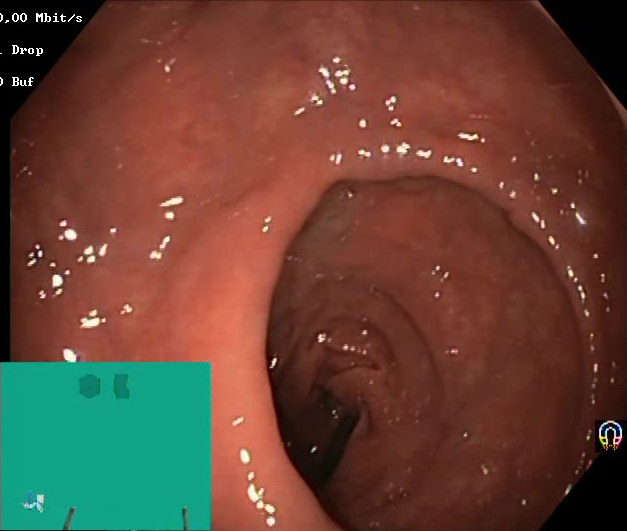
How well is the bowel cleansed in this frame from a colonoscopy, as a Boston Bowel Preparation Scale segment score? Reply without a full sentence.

Boston Bowel Preparation Scale score 2–3 (adequate preparation)